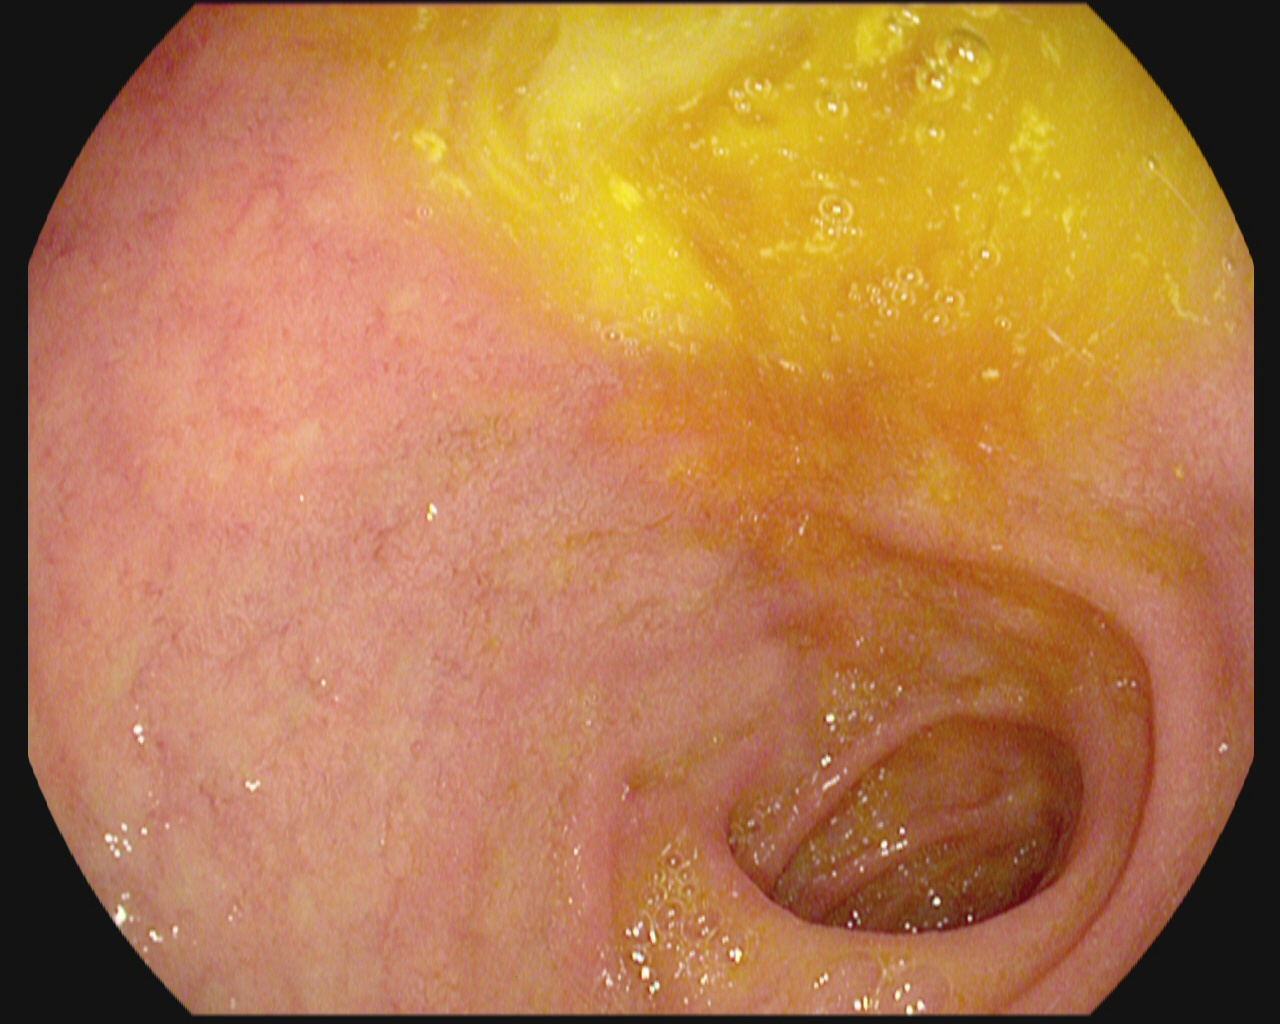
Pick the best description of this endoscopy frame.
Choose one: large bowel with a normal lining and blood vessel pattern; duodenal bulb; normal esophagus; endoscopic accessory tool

duodenal bulb